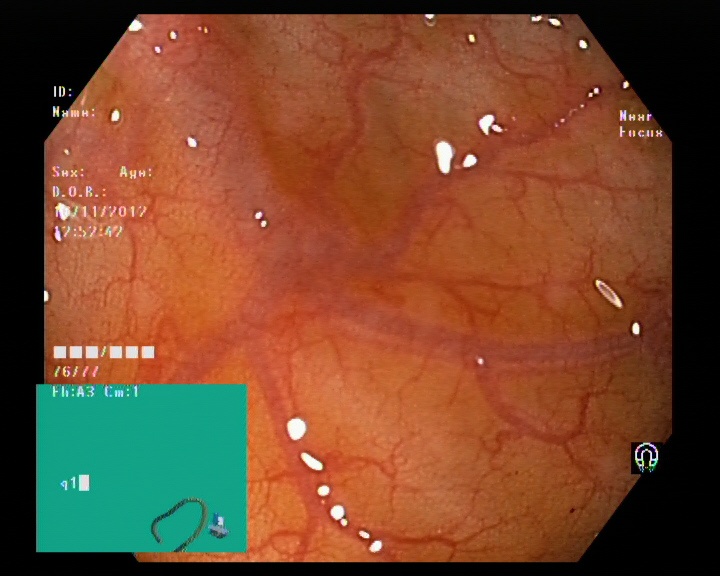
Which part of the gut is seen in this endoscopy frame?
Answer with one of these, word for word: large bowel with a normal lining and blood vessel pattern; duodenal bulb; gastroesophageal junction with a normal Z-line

large bowel with a normal lining and blood vessel pattern